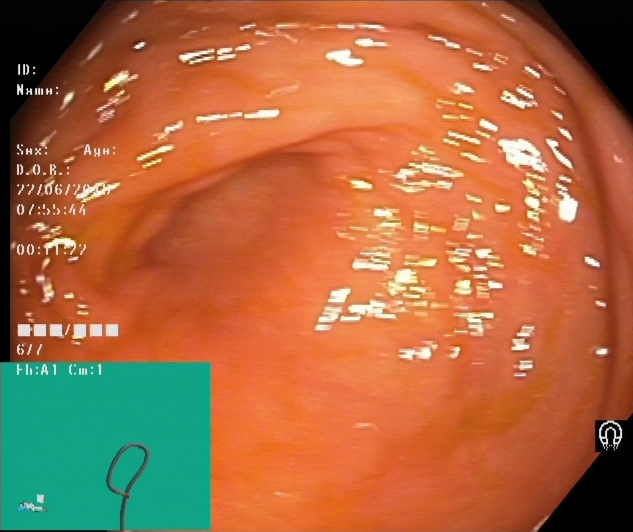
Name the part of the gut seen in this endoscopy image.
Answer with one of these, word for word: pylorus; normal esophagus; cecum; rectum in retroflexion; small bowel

cecum